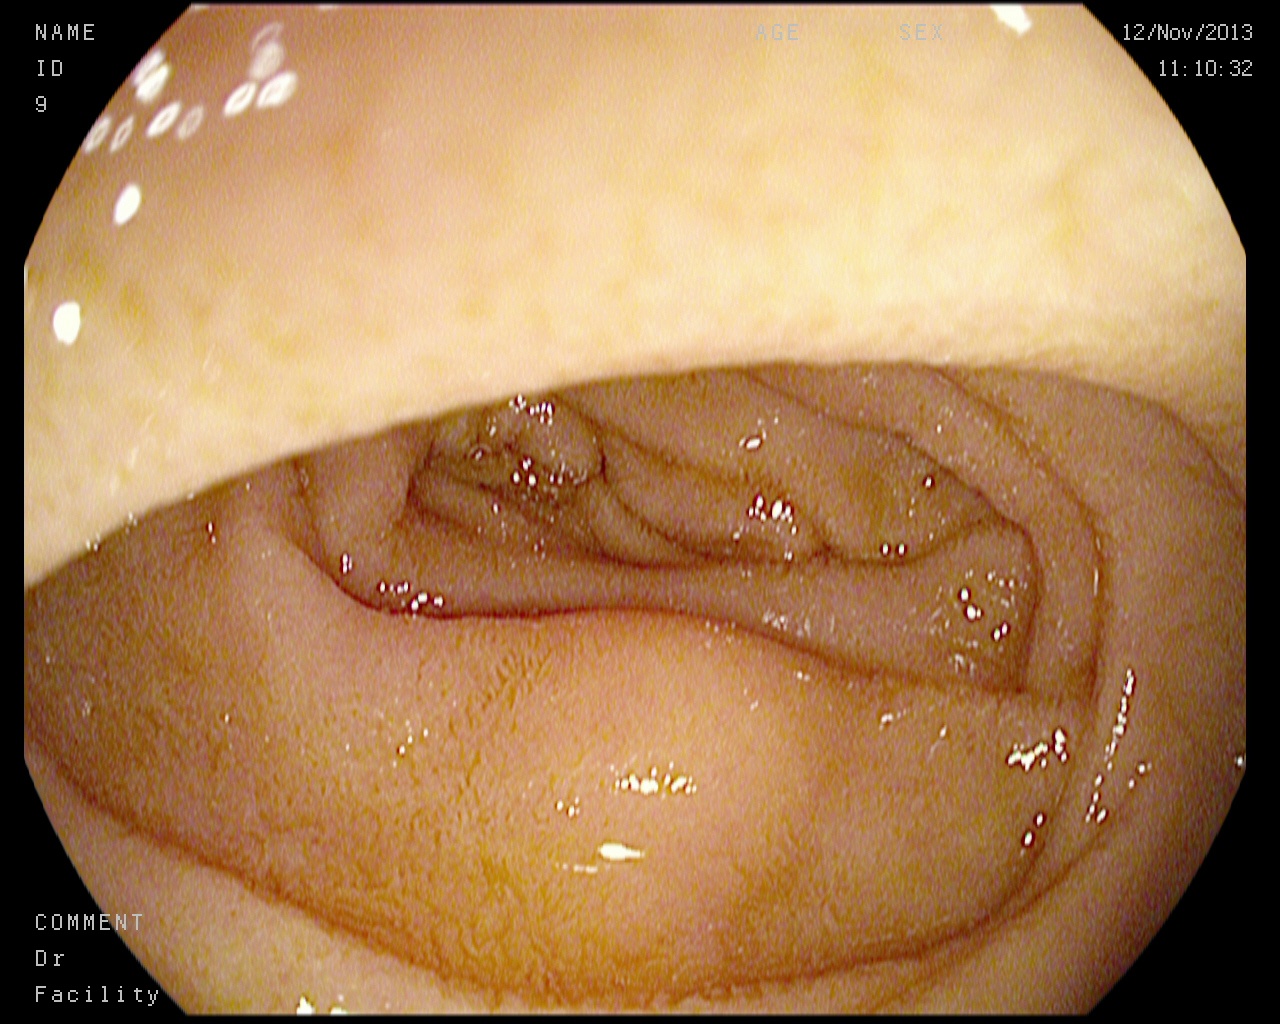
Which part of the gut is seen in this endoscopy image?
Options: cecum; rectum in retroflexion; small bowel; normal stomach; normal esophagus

small bowel